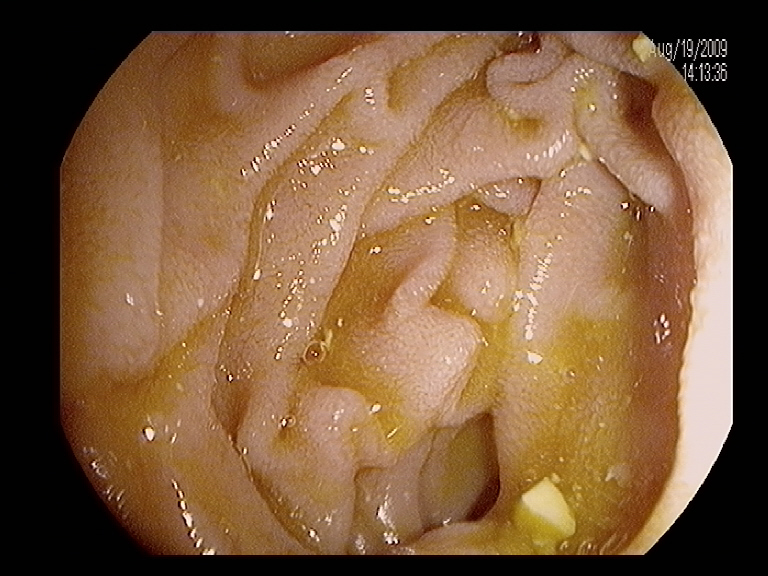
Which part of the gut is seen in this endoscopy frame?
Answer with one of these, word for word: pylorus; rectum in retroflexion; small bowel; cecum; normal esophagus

small bowel